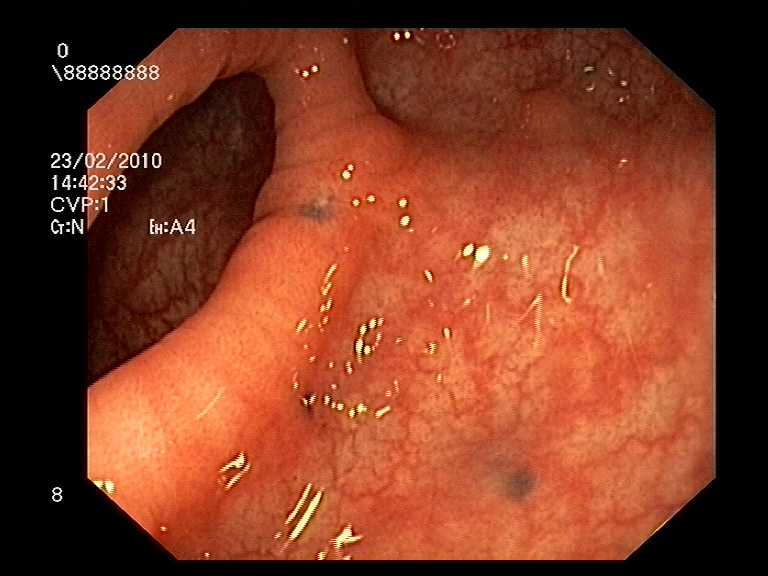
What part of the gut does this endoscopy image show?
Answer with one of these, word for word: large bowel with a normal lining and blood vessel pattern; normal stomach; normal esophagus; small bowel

large bowel with a normal lining and blood vessel pattern